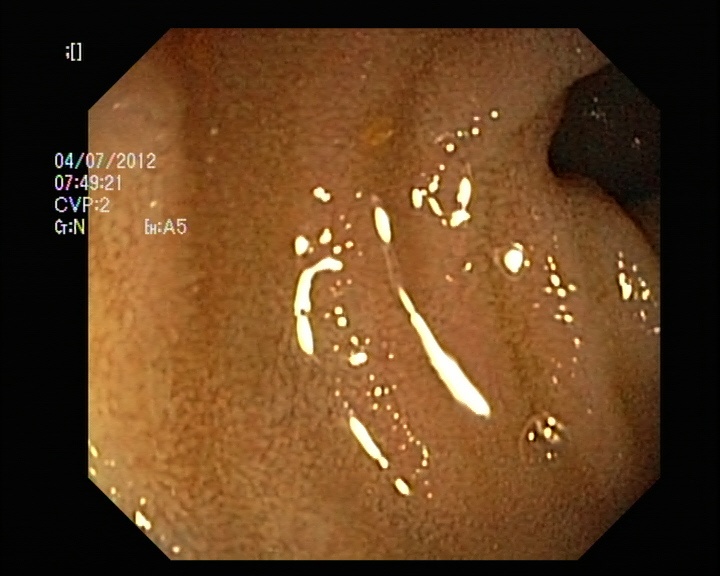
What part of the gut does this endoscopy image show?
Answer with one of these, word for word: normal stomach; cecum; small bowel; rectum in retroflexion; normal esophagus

small bowel